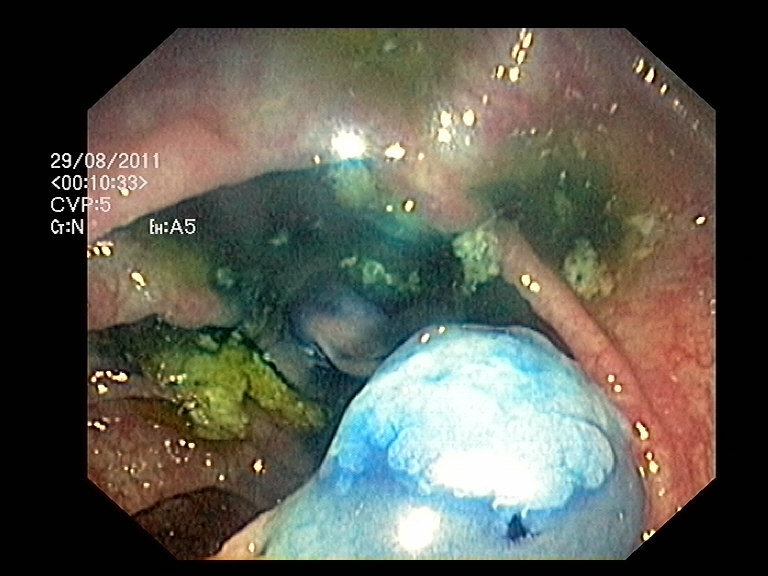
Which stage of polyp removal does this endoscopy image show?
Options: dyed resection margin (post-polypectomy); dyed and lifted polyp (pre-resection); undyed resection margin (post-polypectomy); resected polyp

dyed and lifted polyp (pre-resection)